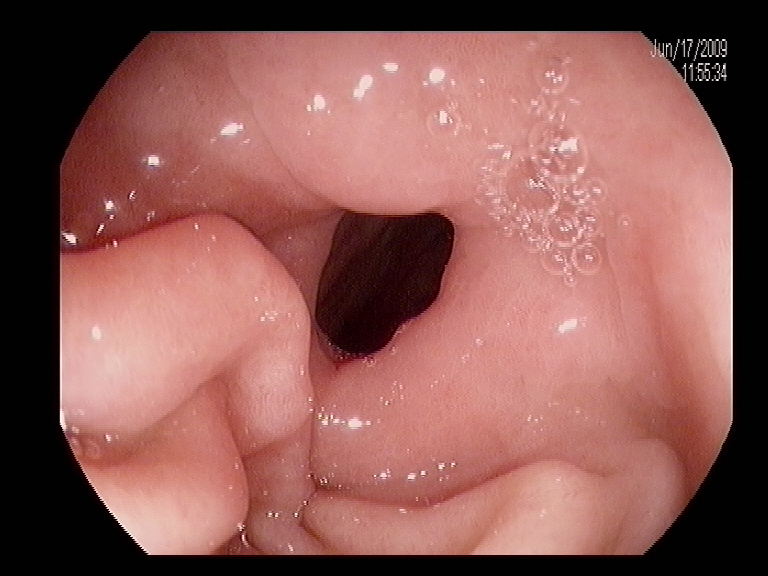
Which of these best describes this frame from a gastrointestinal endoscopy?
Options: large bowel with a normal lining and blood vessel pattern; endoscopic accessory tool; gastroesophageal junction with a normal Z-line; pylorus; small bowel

pylorus